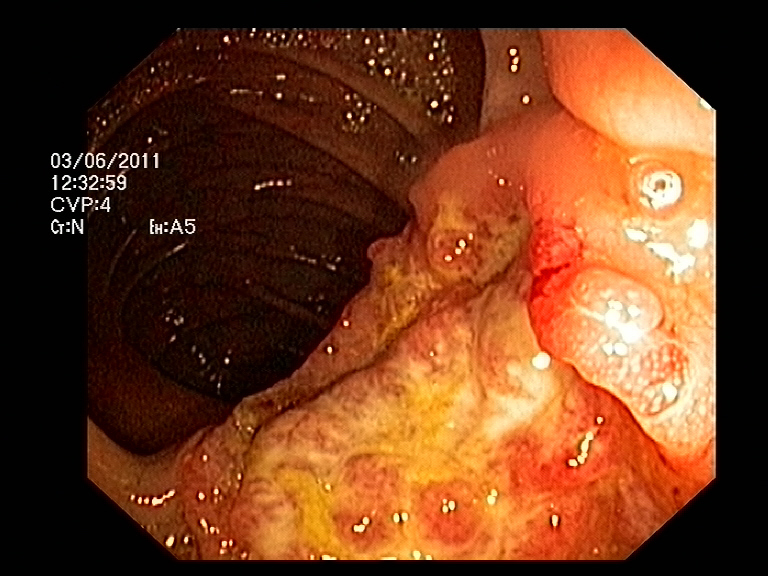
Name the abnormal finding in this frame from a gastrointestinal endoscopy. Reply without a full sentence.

colorectal cancer